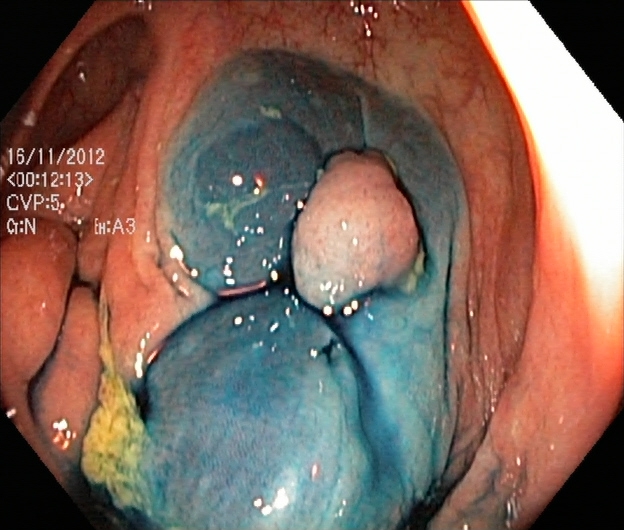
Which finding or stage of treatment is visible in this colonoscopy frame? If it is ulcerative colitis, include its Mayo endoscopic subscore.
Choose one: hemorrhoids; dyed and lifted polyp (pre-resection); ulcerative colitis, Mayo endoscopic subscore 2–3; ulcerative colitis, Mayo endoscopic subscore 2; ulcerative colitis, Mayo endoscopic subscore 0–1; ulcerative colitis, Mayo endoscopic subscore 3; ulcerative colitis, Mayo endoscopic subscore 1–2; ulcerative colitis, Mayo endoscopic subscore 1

dyed and lifted polyp (pre-resection)